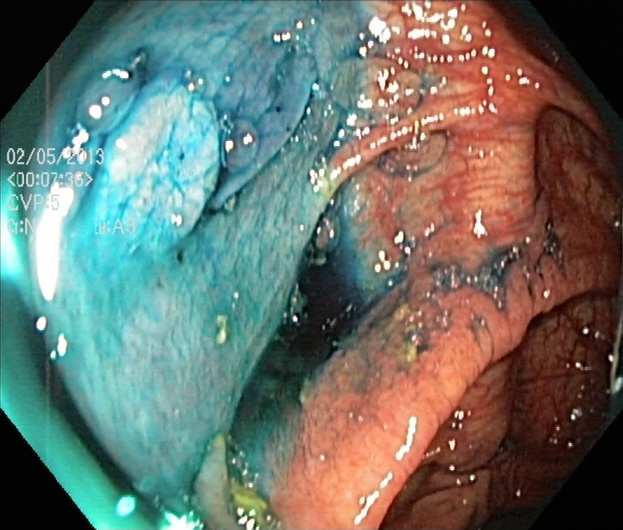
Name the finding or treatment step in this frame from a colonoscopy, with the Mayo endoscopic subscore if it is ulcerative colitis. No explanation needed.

dyed and lifted polyp (pre-resection)